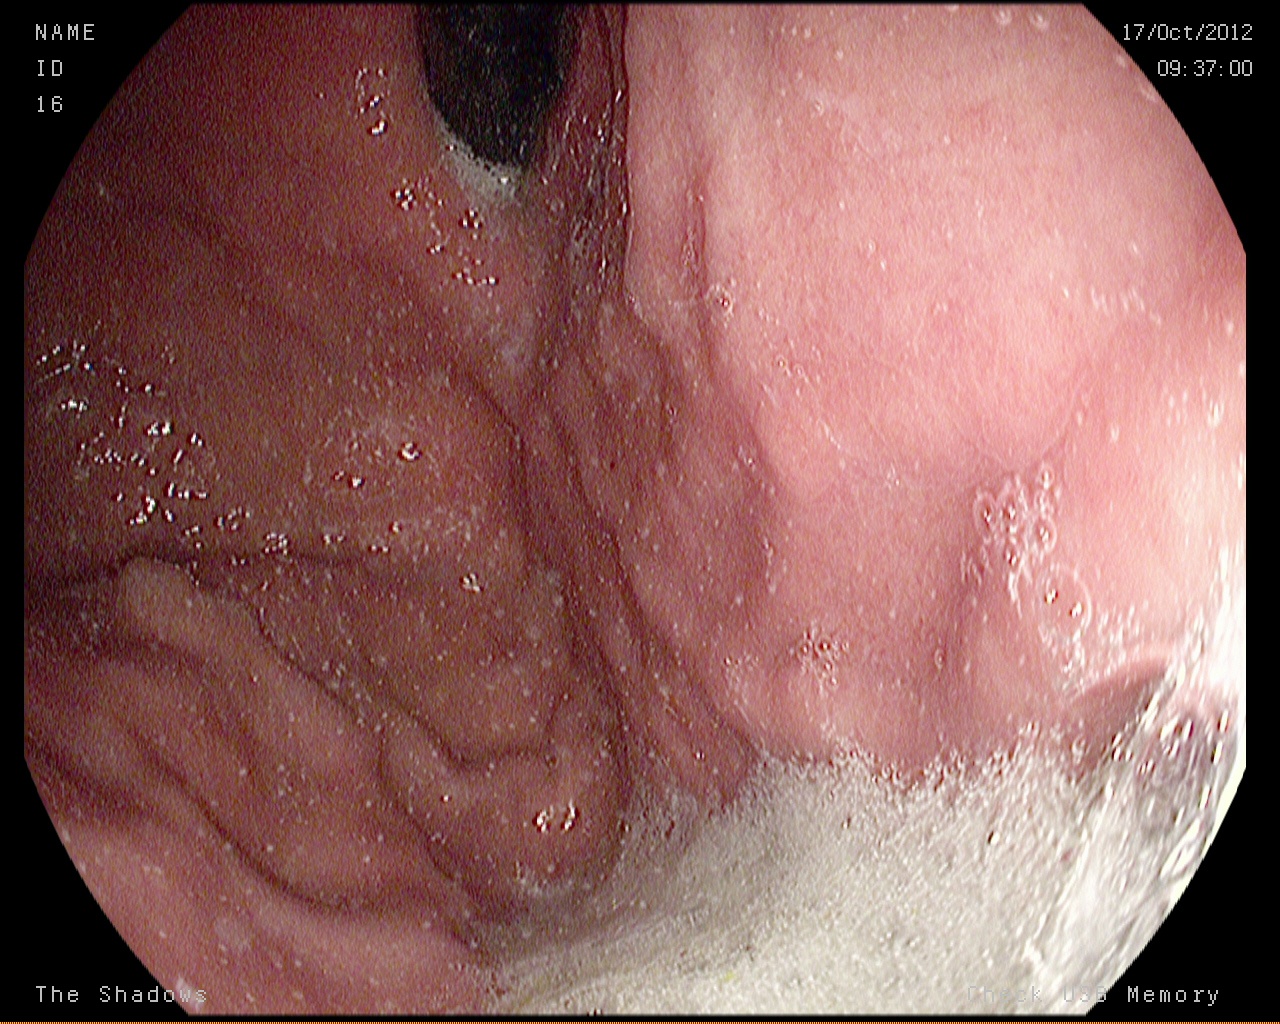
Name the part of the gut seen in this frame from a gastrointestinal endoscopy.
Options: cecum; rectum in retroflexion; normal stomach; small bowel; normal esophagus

normal stomach